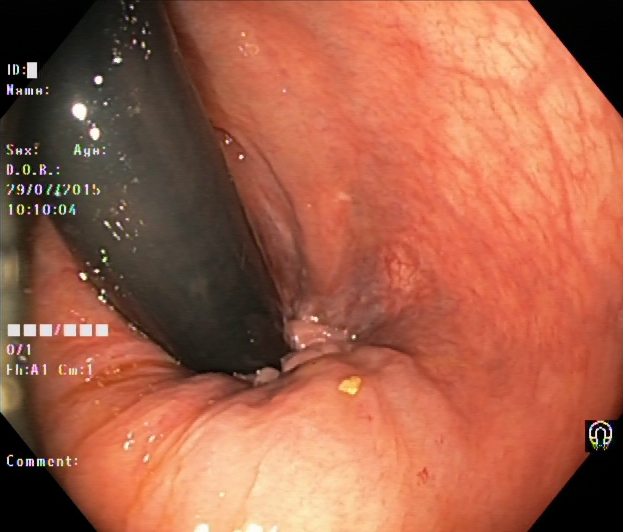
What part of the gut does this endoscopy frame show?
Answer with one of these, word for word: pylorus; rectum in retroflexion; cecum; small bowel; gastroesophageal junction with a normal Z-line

rectum in retroflexion